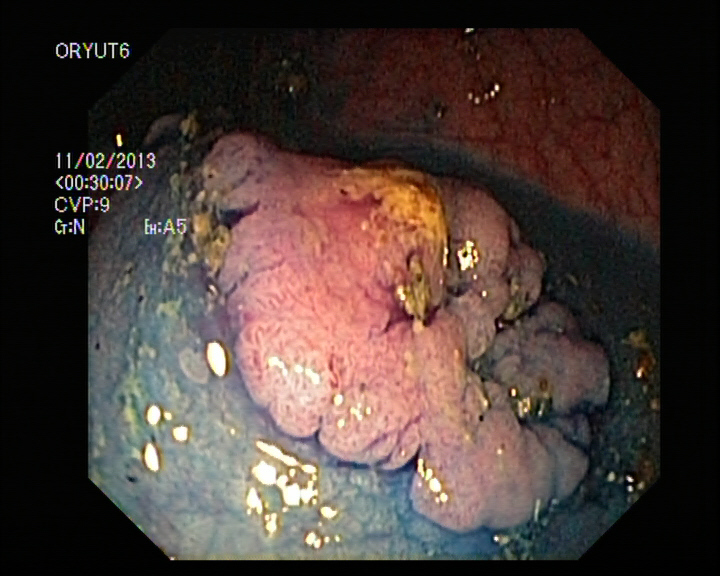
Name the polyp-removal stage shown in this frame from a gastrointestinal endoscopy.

dyed and lifted polyp (pre-resection)